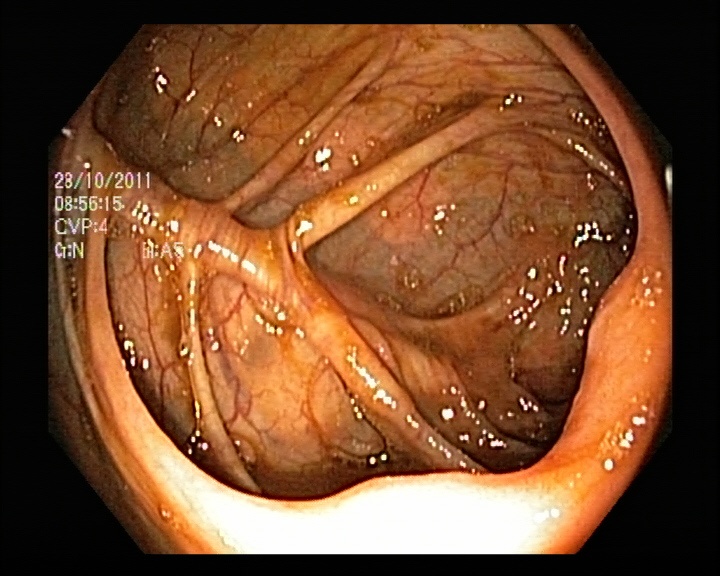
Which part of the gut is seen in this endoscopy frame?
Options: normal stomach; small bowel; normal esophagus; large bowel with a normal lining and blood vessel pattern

large bowel with a normal lining and blood vessel pattern